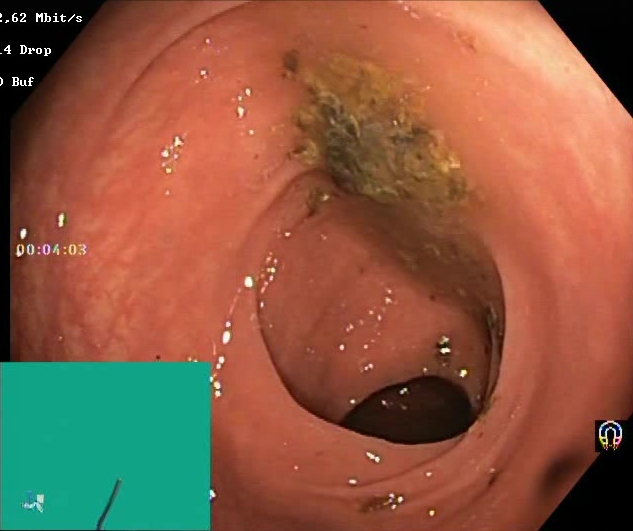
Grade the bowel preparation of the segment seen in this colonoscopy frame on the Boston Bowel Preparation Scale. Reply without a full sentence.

Boston Bowel Preparation Scale score 0–1 (inadequate preparation)